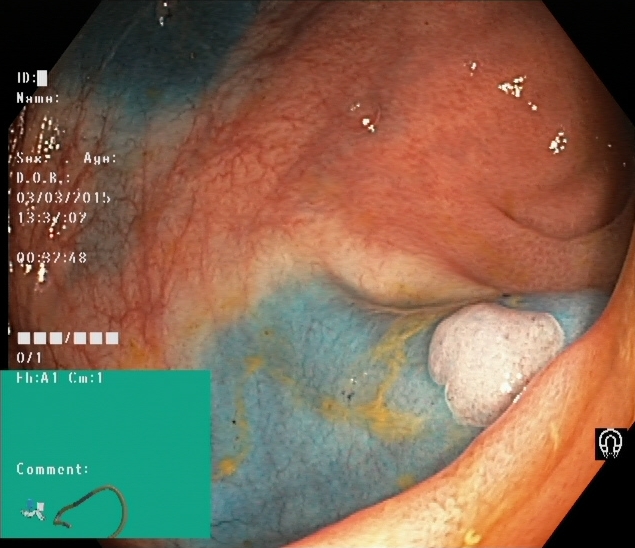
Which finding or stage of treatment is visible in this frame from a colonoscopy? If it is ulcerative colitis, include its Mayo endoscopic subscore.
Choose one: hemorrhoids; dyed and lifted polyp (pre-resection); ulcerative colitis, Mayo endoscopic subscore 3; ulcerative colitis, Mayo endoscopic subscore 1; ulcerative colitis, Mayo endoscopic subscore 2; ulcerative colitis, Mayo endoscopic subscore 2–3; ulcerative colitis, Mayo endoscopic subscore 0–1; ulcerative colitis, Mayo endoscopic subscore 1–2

dyed and lifted polyp (pre-resection)